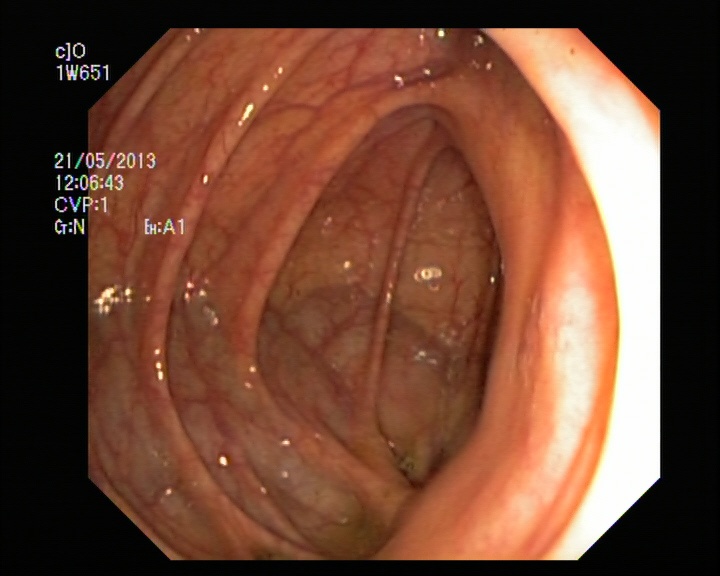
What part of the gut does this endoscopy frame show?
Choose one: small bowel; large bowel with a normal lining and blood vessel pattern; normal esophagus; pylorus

large bowel with a normal lining and blood vessel pattern